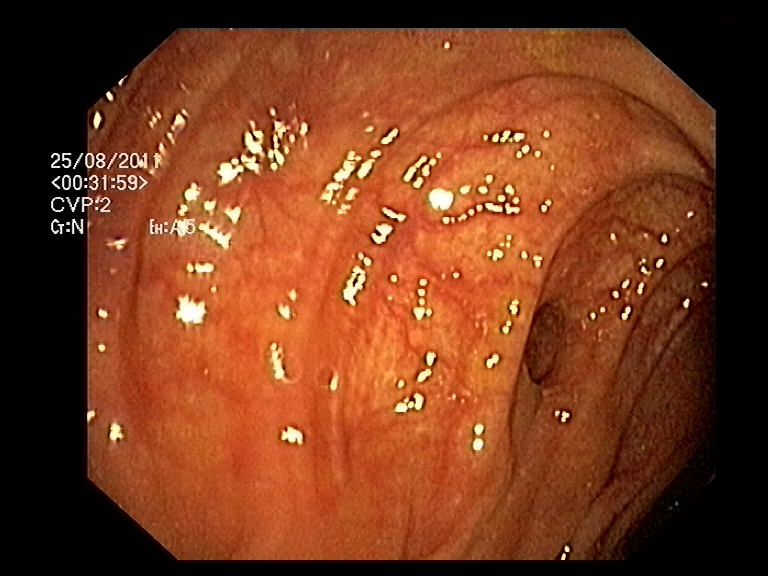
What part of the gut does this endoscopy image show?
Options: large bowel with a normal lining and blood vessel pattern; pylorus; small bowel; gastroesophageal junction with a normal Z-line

large bowel with a normal lining and blood vessel pattern